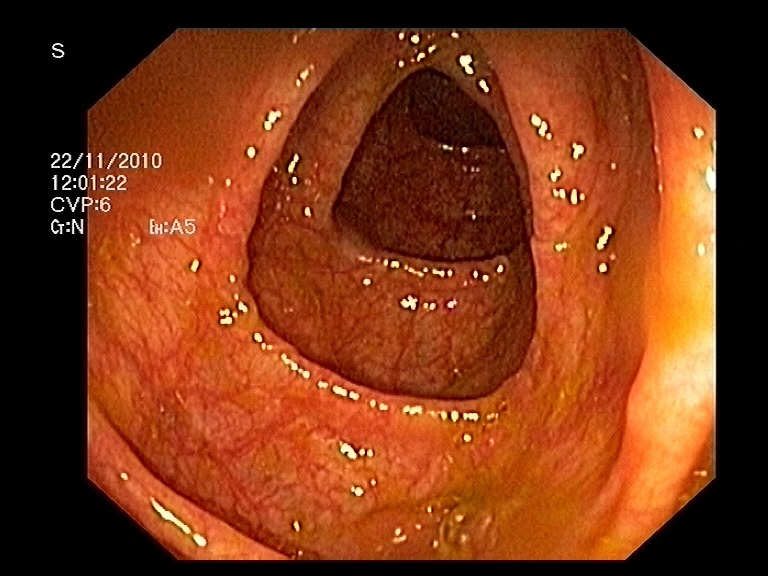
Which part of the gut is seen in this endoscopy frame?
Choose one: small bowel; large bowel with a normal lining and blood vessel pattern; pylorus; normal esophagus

large bowel with a normal lining and blood vessel pattern